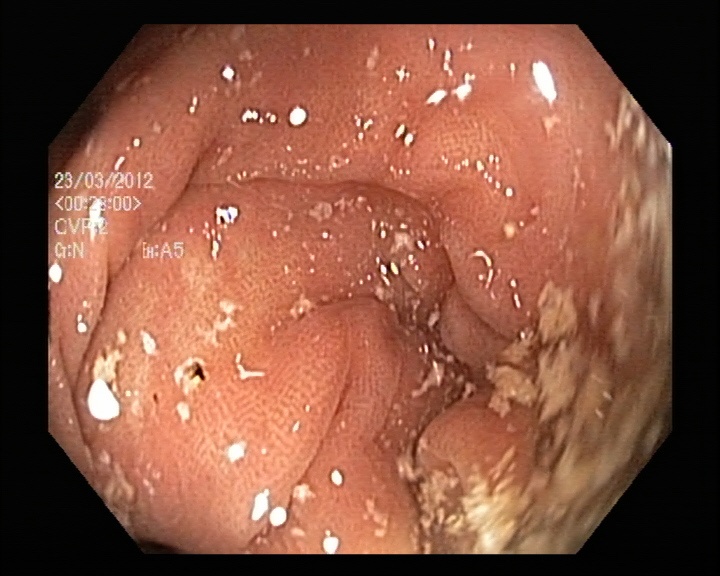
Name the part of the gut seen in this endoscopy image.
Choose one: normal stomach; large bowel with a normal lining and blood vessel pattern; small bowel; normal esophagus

small bowel